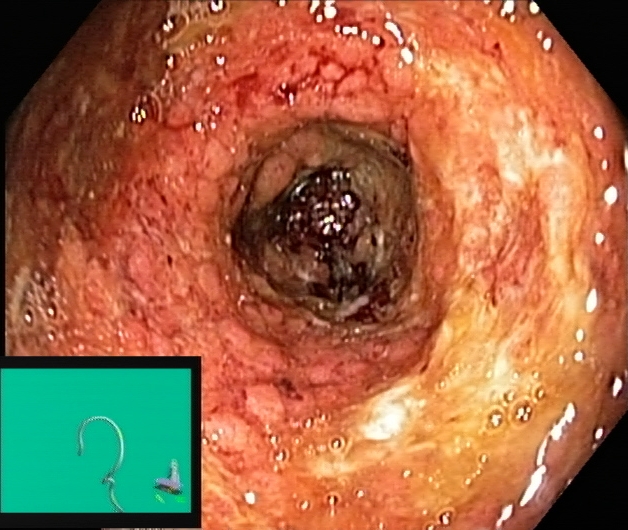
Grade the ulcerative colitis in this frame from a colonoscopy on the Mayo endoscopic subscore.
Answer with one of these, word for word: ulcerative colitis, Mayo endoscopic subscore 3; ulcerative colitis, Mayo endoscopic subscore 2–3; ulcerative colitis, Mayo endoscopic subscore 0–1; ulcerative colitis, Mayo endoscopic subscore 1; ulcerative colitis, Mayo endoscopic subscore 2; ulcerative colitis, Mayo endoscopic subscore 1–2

ulcerative colitis, Mayo endoscopic subscore 3